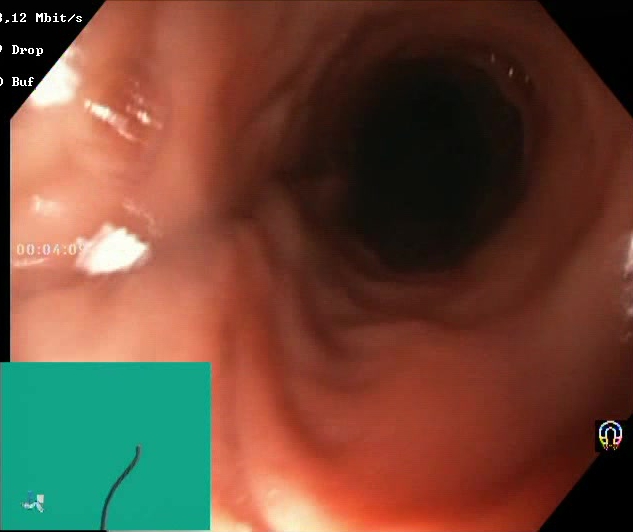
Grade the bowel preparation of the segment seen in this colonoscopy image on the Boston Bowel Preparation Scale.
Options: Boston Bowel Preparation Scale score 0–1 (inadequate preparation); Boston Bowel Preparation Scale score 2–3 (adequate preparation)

Boston Bowel Preparation Scale score 2–3 (adequate preparation)